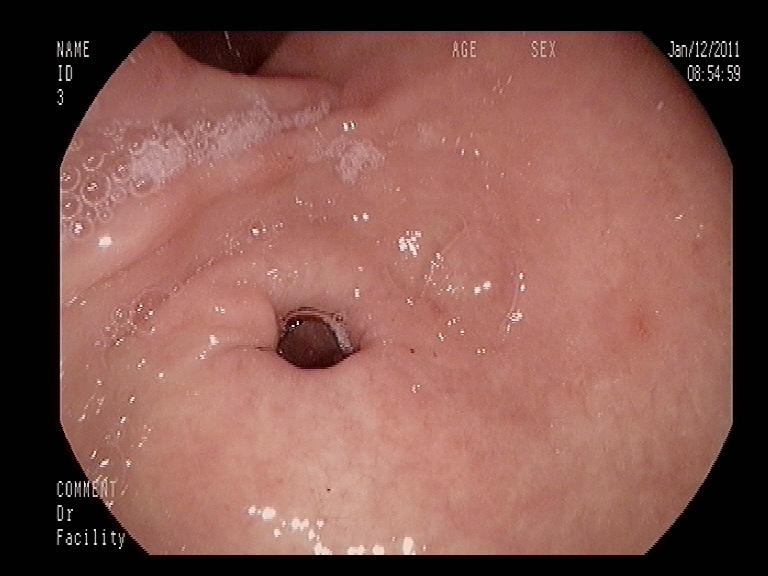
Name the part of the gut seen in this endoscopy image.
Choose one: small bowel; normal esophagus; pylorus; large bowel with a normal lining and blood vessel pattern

pylorus